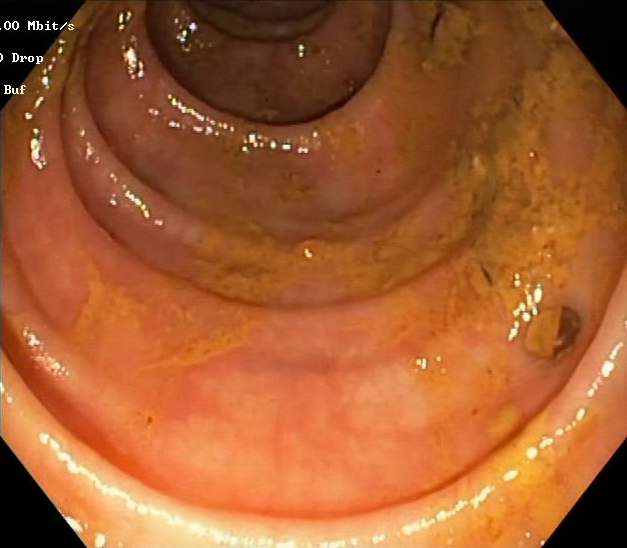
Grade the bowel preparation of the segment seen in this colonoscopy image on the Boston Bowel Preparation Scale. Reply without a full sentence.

Boston Bowel Preparation Scale score 0–1 (inadequate preparation)